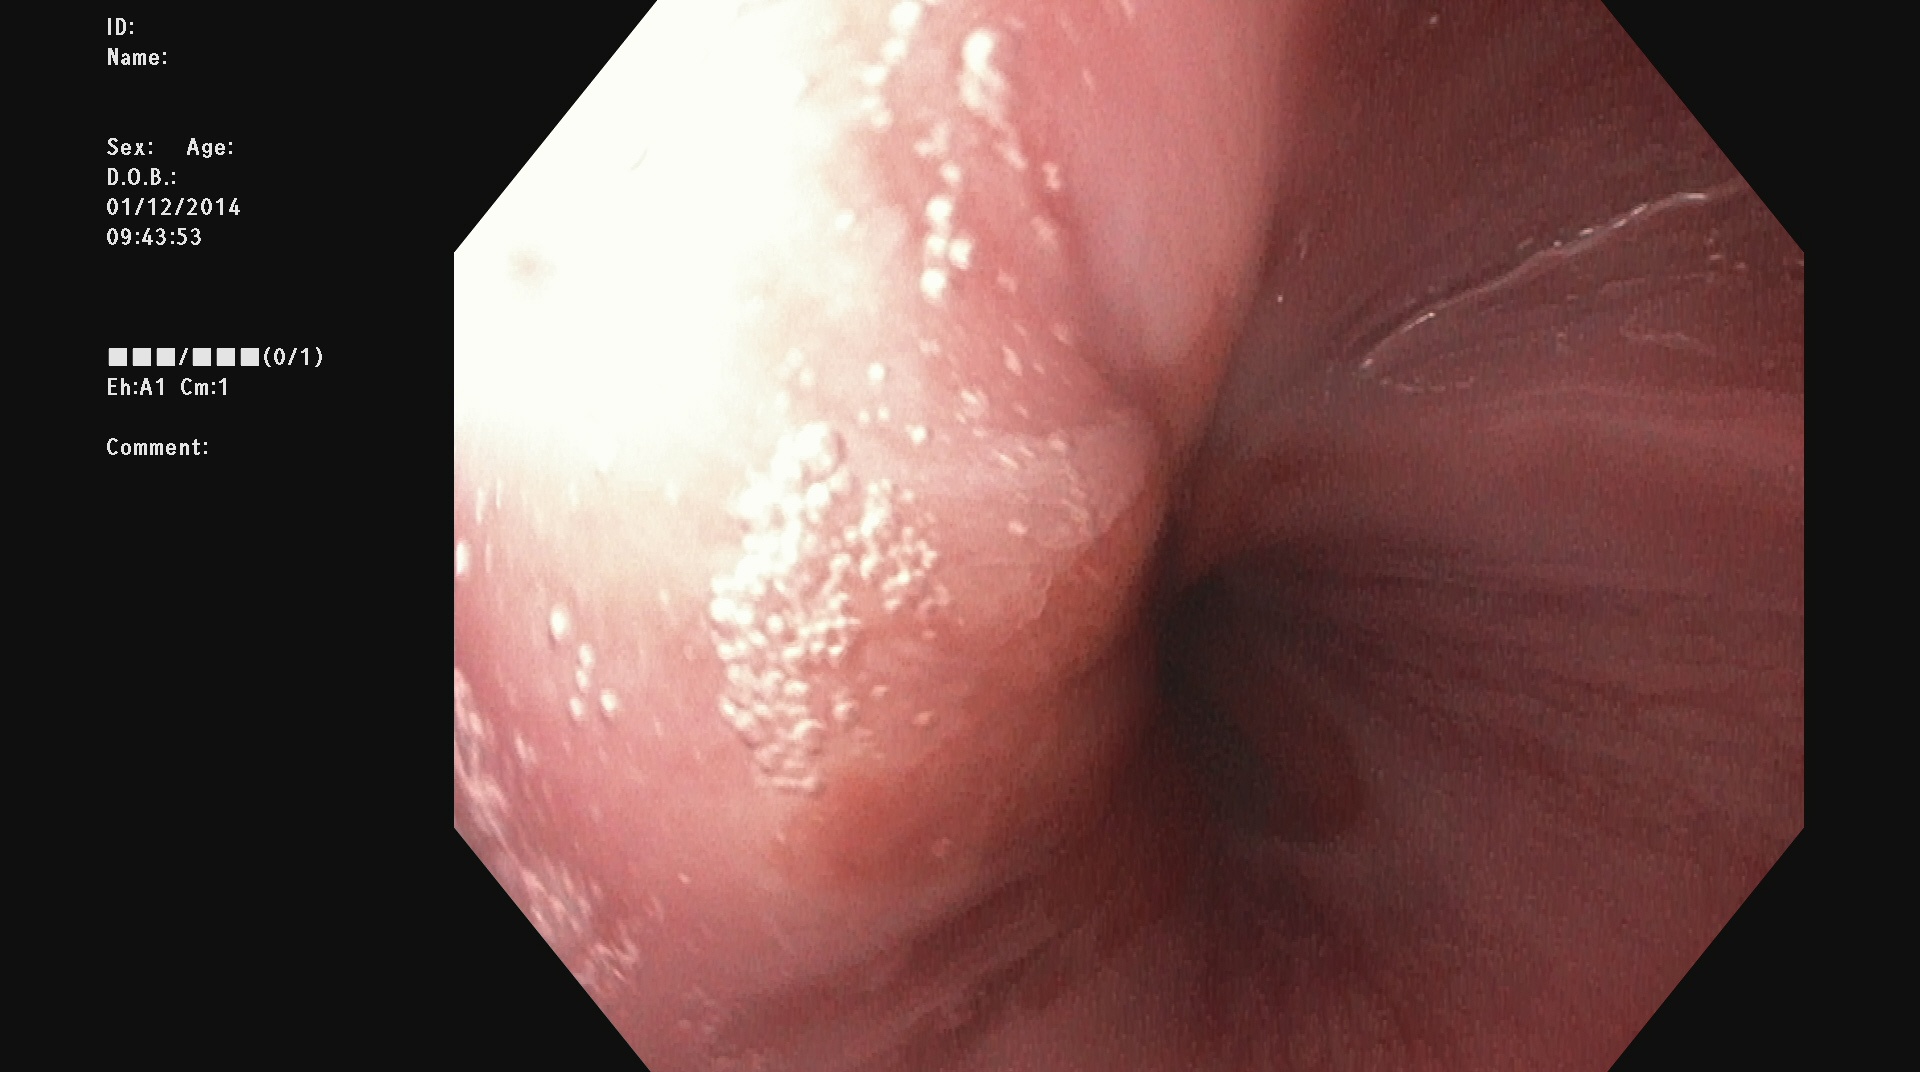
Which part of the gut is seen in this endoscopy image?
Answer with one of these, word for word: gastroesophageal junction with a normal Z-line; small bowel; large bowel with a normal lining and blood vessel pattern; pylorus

gastroesophageal junction with a normal Z-line